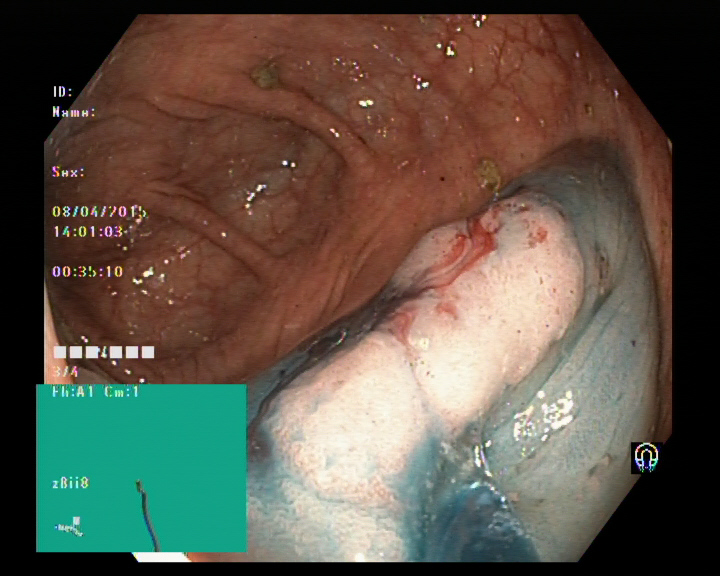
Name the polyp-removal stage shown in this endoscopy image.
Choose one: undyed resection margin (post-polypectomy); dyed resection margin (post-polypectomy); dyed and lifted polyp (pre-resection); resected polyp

dyed and lifted polyp (pre-resection)